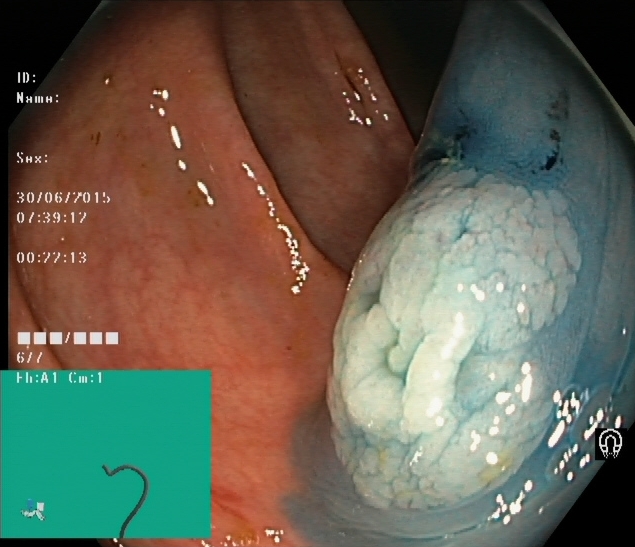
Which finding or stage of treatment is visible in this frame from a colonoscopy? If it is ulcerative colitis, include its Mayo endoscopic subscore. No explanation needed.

dyed and lifted polyp (pre-resection)